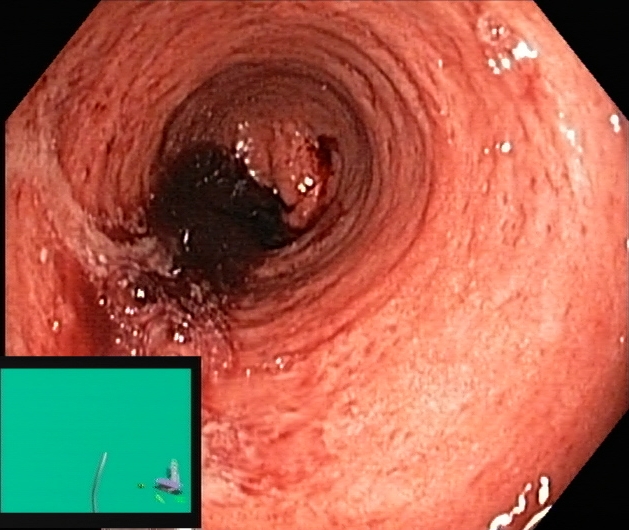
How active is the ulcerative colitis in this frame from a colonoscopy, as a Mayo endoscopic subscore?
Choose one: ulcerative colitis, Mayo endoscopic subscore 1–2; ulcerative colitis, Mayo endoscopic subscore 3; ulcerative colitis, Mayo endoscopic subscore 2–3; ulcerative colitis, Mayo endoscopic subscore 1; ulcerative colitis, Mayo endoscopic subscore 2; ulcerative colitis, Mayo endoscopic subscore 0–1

ulcerative colitis, Mayo endoscopic subscore 3